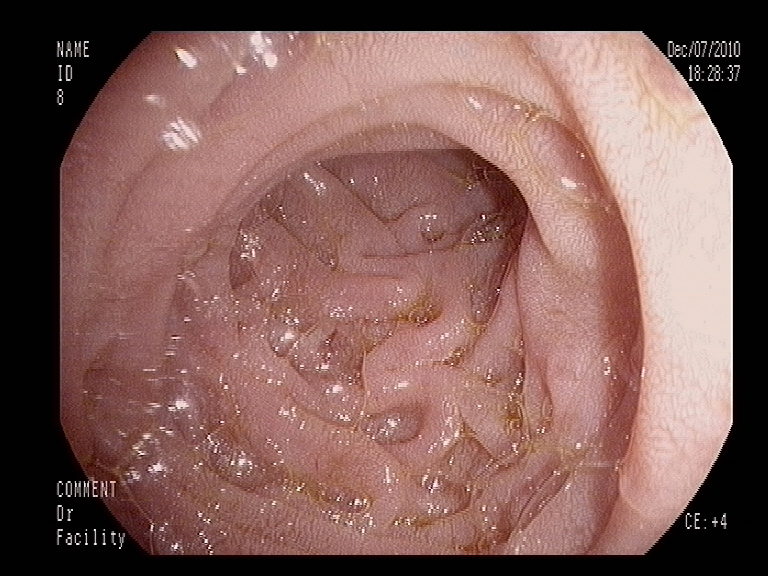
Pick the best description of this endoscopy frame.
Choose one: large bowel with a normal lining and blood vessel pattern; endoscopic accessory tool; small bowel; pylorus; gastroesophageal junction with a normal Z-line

small bowel